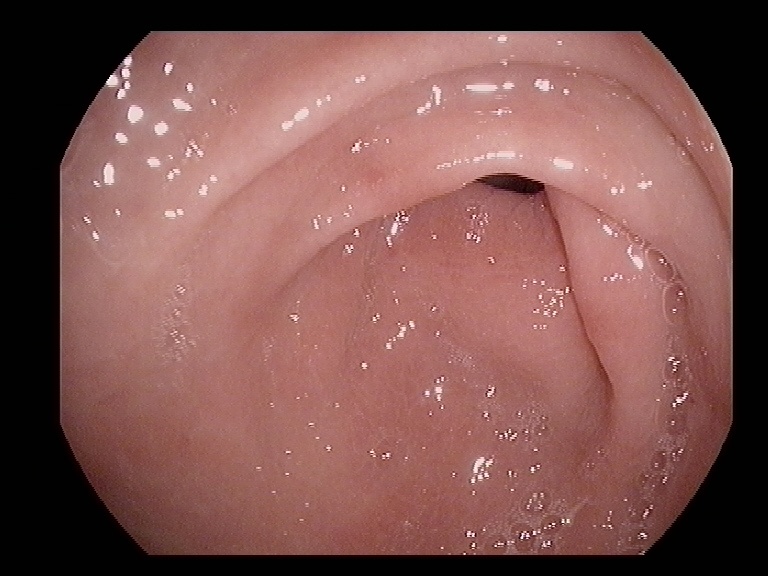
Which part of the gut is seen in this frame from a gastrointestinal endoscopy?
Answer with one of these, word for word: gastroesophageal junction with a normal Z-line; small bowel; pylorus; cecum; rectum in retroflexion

pylorus